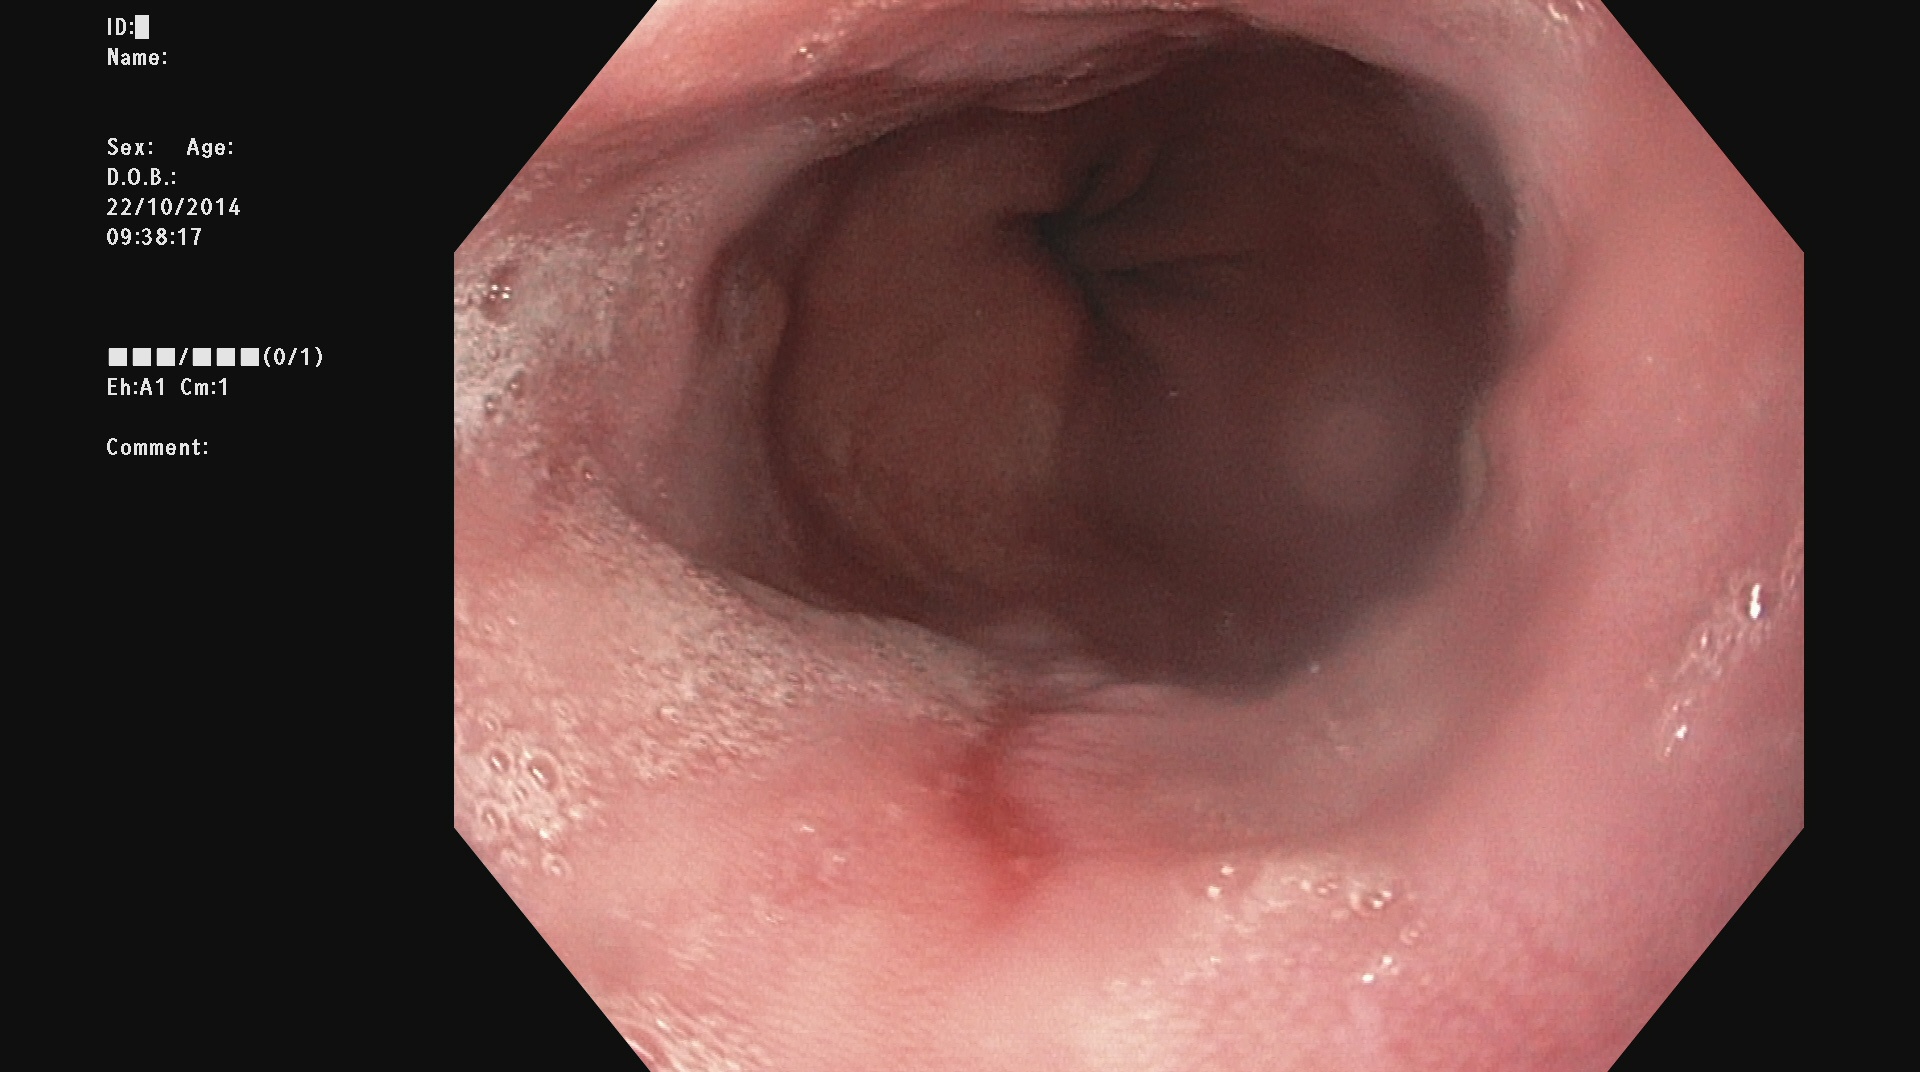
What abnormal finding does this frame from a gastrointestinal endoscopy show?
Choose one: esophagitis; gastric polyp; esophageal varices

esophagitis